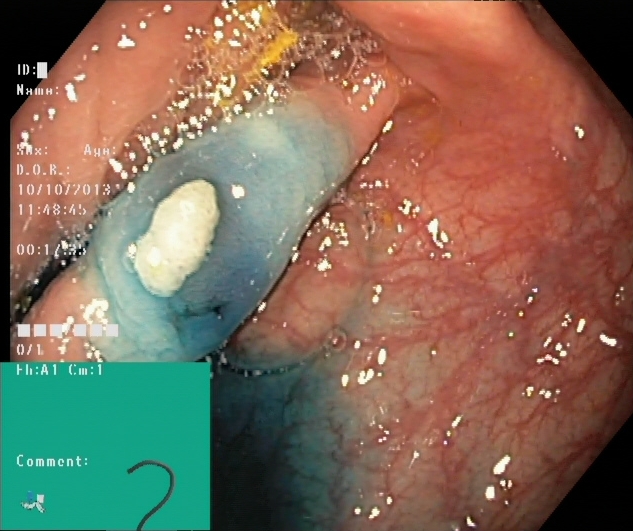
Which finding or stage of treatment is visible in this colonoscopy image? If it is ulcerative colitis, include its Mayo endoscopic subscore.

dyed and lifted polyp (pre-resection)